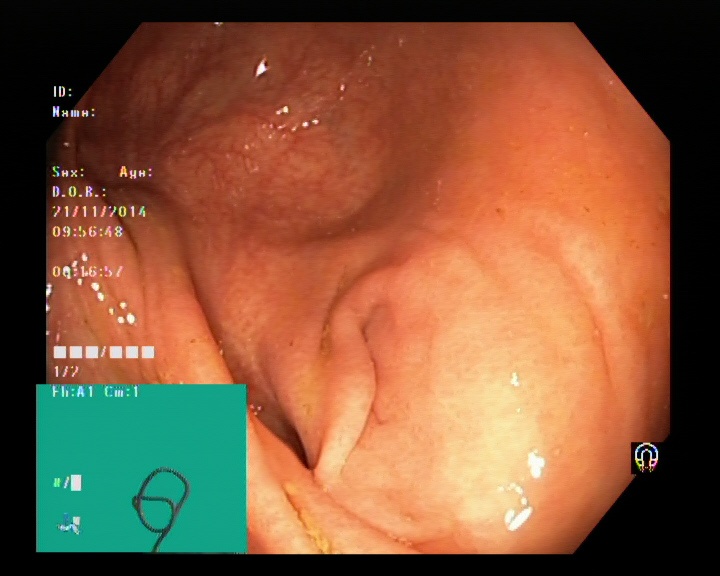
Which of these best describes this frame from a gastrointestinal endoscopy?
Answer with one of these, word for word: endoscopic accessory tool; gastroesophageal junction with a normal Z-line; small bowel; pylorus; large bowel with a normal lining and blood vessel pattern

large bowel with a normal lining and blood vessel pattern